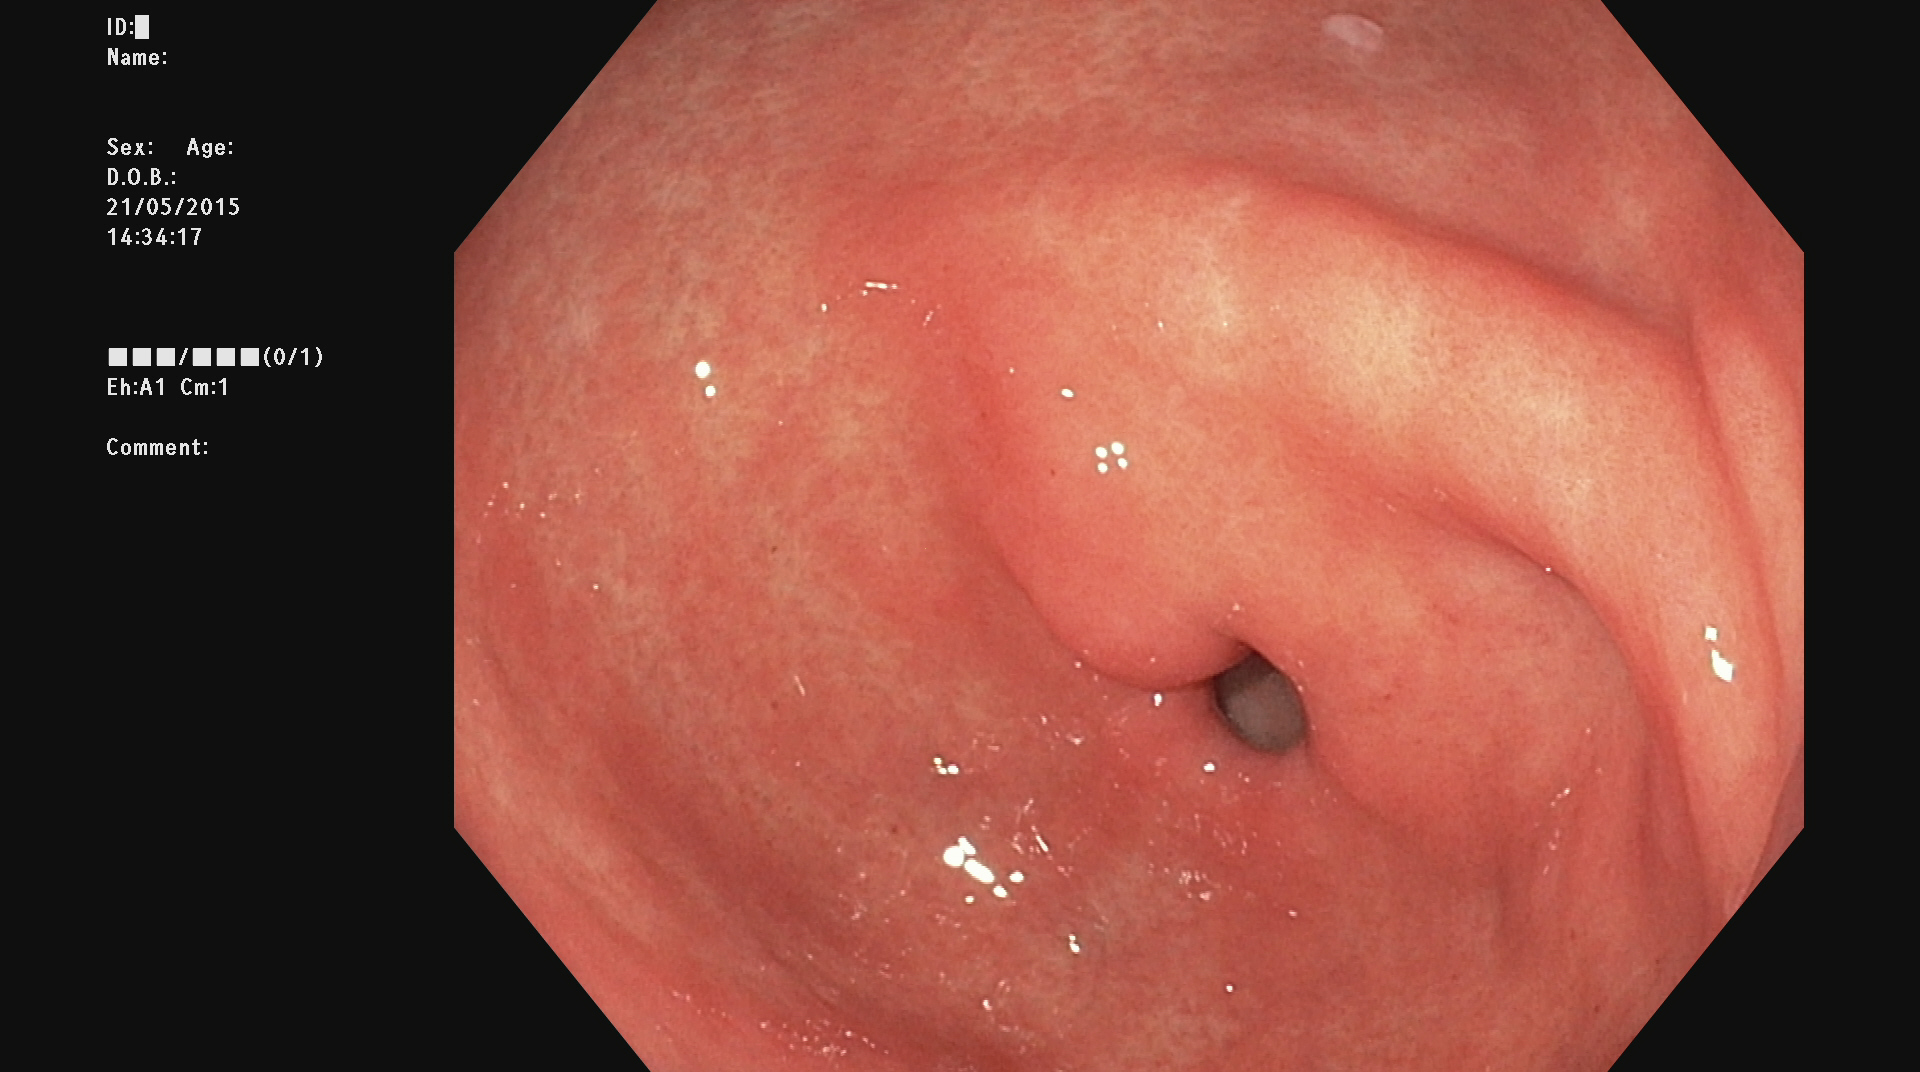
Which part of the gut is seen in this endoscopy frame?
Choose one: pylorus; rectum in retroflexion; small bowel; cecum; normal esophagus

pylorus